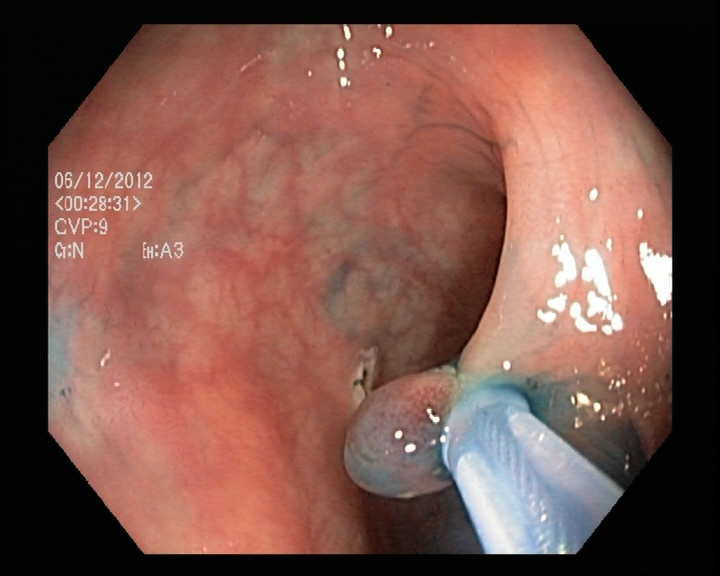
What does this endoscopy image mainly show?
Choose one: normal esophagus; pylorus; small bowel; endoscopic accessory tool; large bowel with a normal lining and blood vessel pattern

endoscopic accessory tool